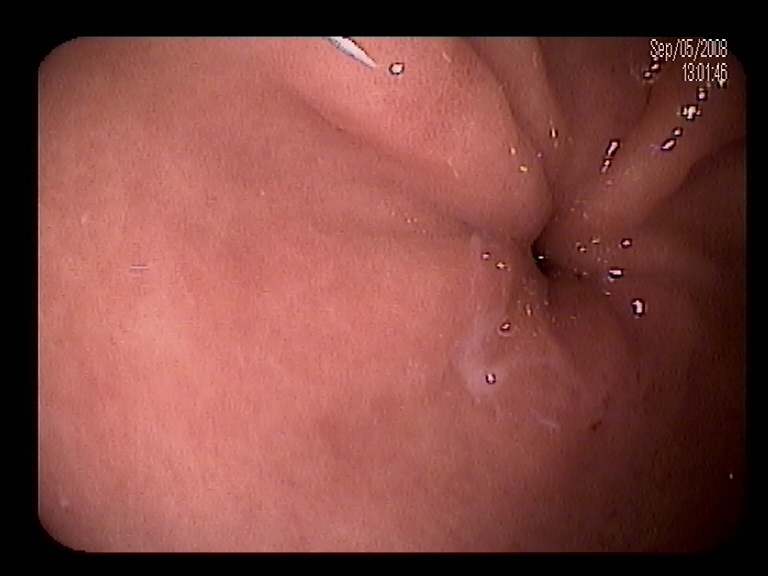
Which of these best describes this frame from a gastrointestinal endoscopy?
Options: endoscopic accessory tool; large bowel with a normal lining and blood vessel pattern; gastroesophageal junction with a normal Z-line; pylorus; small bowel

pylorus